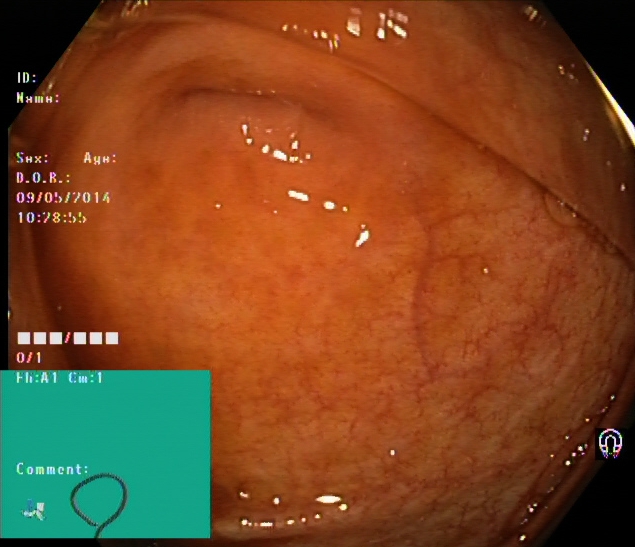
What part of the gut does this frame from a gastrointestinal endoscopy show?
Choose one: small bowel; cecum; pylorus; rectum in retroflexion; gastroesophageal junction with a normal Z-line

cecum